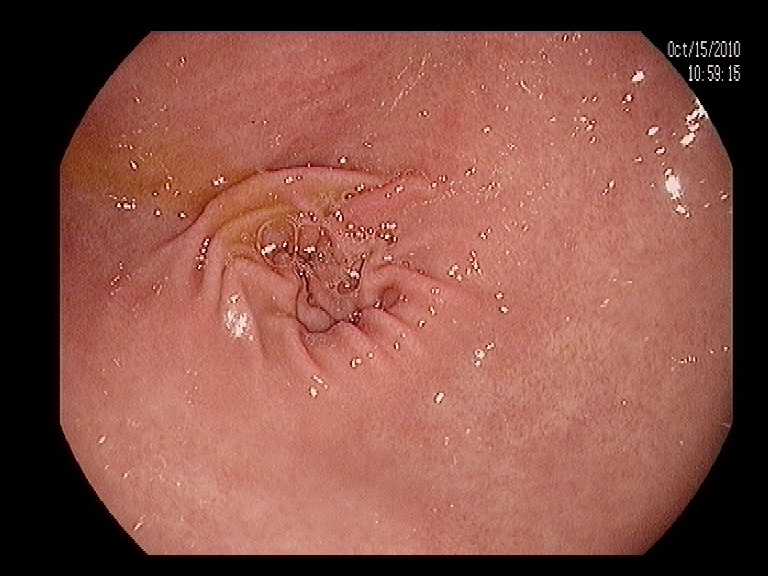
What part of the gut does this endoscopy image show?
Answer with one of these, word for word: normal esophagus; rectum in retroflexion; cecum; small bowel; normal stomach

normal stomach